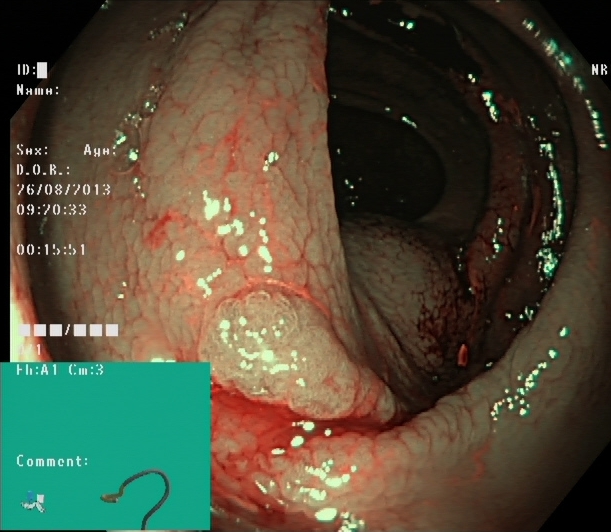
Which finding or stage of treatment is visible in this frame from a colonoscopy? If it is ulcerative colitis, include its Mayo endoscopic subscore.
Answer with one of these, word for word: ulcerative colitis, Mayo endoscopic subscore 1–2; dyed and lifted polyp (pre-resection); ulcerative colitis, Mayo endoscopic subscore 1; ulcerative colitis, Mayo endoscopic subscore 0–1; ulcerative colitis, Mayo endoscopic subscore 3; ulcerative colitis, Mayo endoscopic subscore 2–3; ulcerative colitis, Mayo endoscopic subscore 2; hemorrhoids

dyed and lifted polyp (pre-resection)